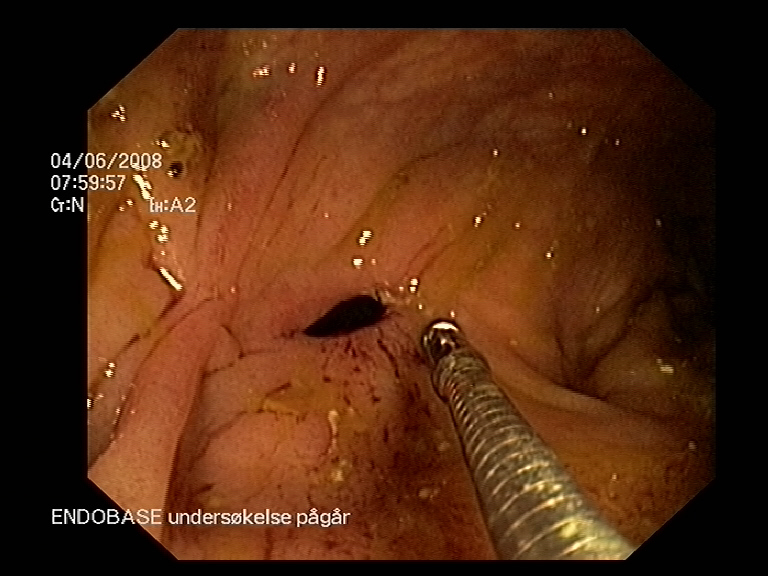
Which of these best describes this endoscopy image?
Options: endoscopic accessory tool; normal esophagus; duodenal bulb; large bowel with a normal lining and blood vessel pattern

endoscopic accessory tool